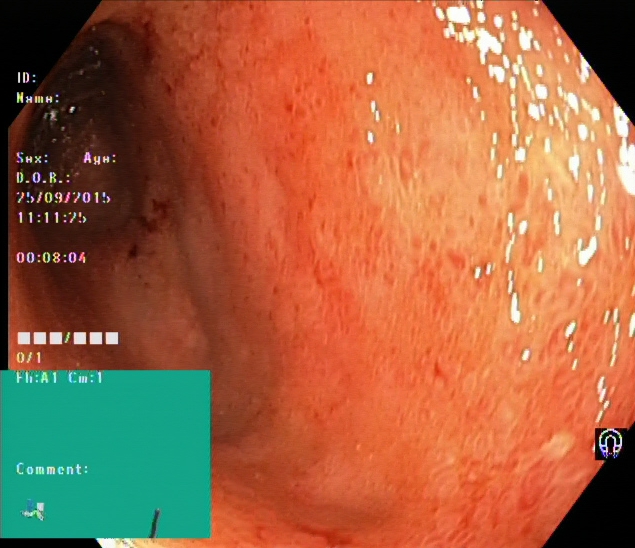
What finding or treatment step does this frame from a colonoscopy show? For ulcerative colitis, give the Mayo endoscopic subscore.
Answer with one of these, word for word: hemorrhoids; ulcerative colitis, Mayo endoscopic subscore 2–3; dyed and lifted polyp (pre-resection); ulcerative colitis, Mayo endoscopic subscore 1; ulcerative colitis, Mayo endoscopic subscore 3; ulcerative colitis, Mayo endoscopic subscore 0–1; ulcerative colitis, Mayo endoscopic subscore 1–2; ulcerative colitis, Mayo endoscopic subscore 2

ulcerative colitis, Mayo endoscopic subscore 2